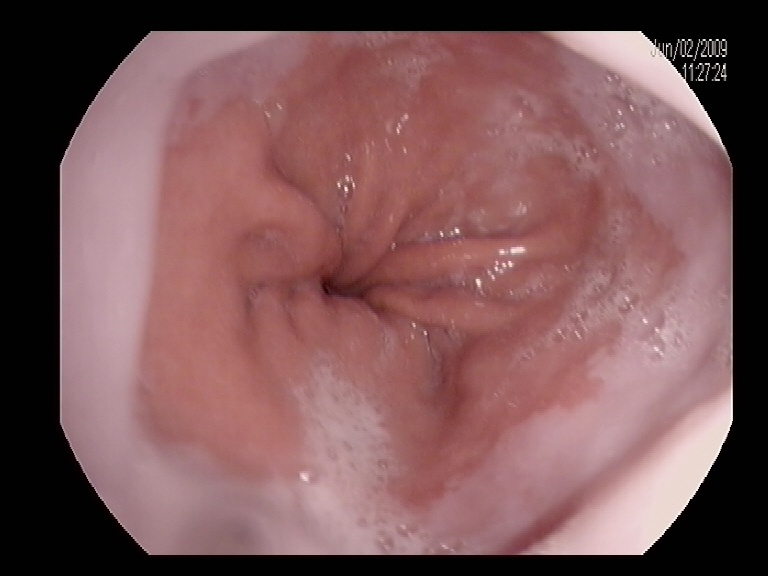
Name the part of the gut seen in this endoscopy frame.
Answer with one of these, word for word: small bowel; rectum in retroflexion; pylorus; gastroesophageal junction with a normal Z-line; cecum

gastroesophageal junction with a normal Z-line